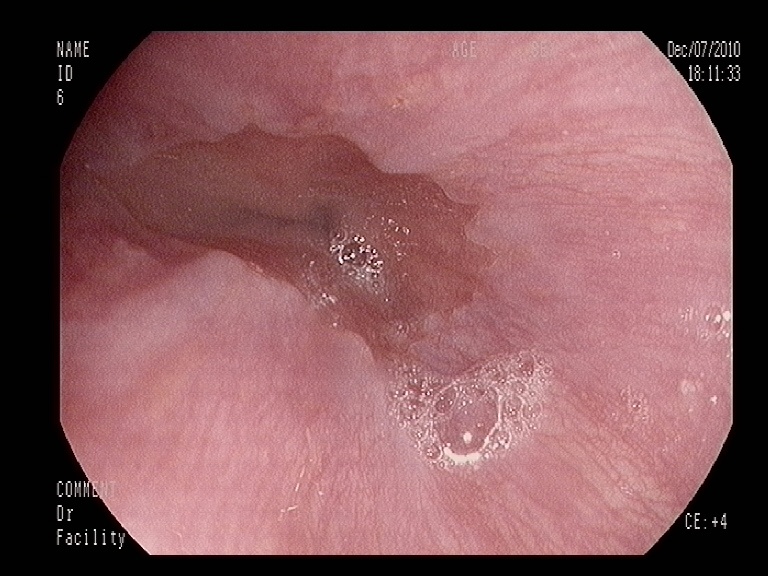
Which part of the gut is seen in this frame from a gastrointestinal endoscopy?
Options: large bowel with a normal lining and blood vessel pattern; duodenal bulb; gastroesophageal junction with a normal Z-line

gastroesophageal junction with a normal Z-line